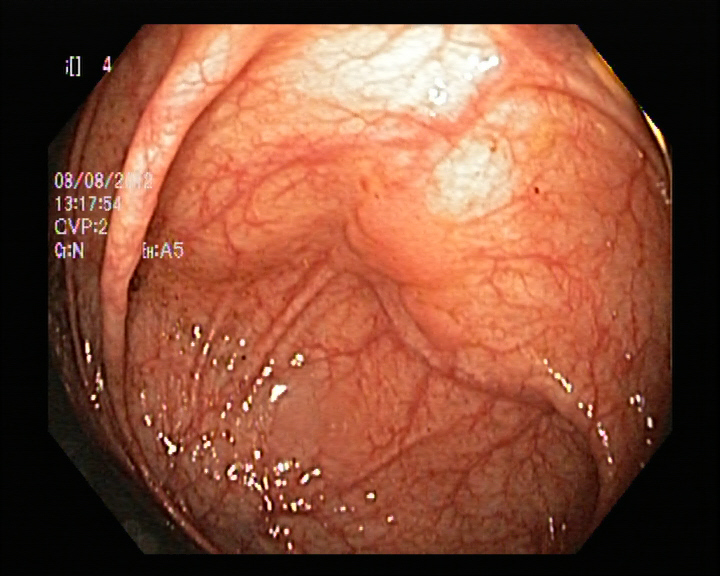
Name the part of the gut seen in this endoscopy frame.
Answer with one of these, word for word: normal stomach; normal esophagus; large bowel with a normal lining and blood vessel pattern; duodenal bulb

large bowel with a normal lining and blood vessel pattern